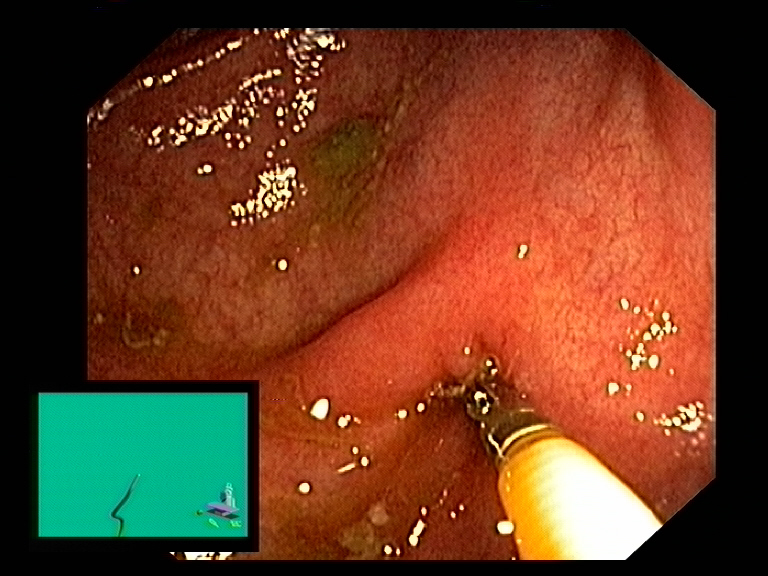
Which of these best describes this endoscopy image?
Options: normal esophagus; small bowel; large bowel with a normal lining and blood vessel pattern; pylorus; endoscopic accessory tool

endoscopic accessory tool